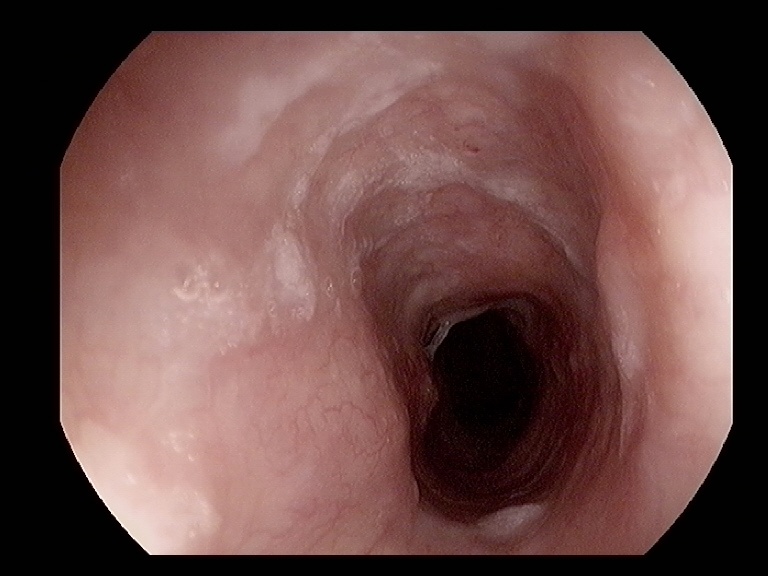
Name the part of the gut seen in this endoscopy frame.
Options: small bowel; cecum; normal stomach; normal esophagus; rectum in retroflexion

normal esophagus